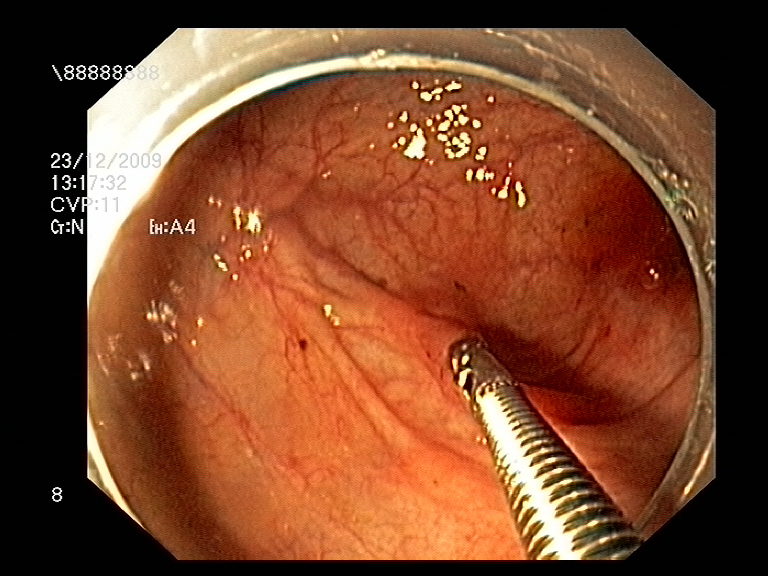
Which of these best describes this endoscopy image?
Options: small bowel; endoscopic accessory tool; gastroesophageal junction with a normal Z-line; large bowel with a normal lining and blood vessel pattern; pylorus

endoscopic accessory tool